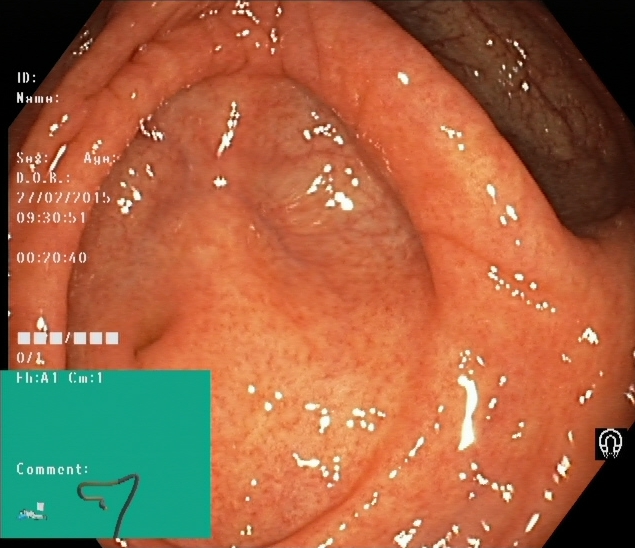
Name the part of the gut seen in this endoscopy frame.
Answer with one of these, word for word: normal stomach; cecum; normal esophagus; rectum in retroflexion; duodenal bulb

cecum